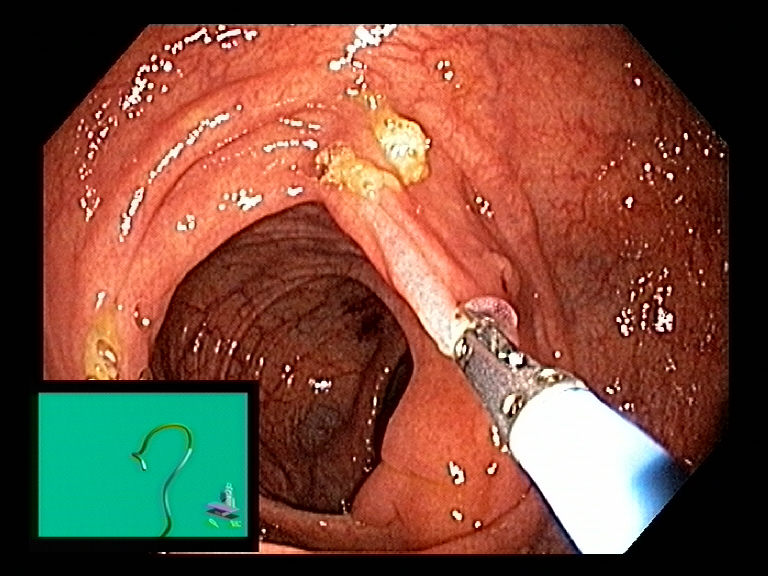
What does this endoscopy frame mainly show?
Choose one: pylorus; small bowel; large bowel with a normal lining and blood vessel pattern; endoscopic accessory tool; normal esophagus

endoscopic accessory tool